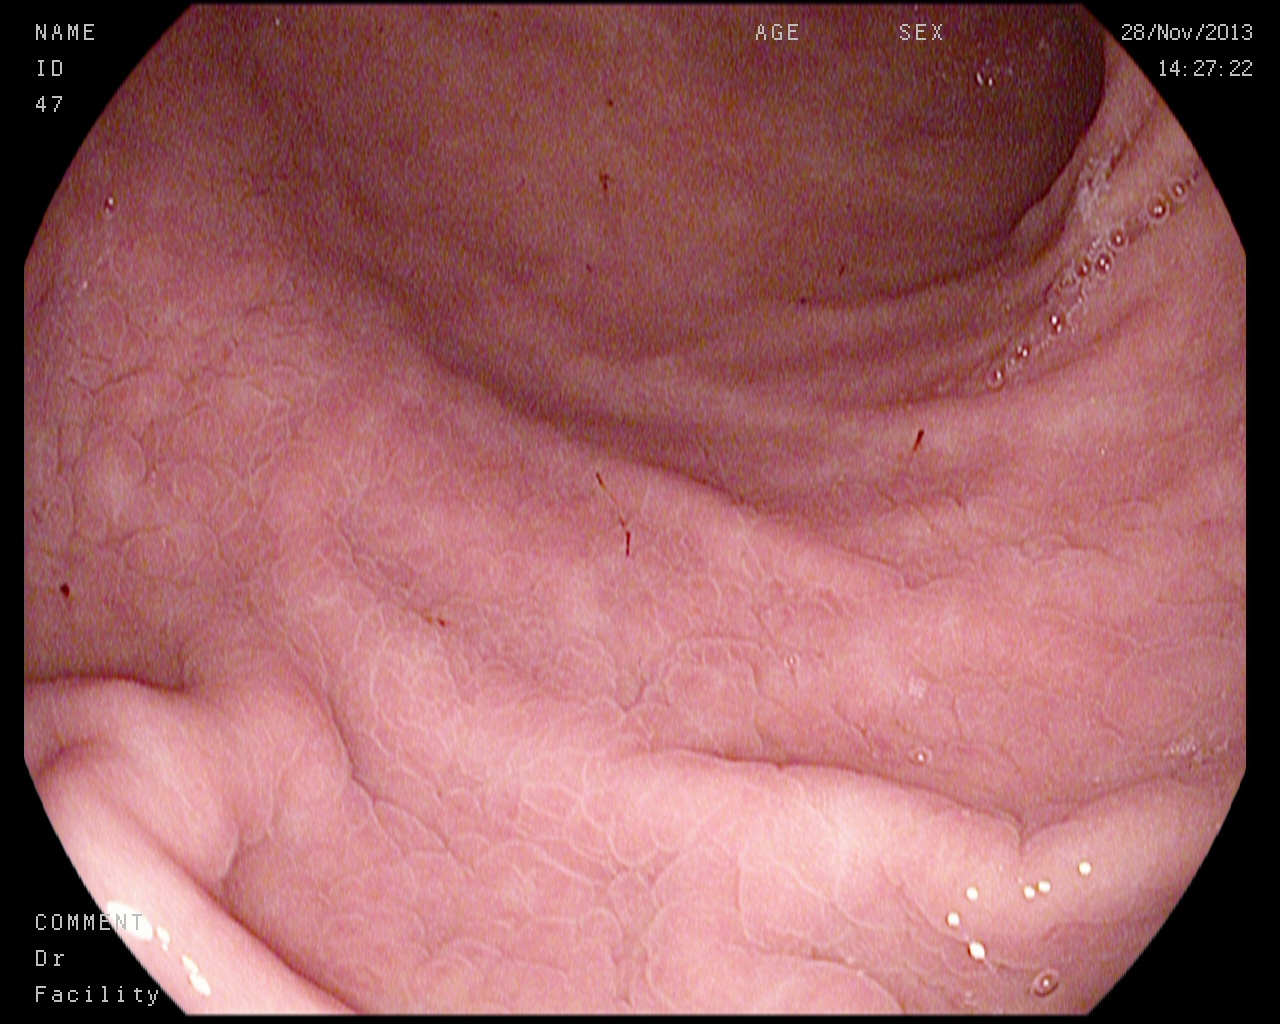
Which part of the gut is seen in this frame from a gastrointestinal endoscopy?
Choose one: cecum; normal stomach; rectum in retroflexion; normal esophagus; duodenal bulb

normal stomach